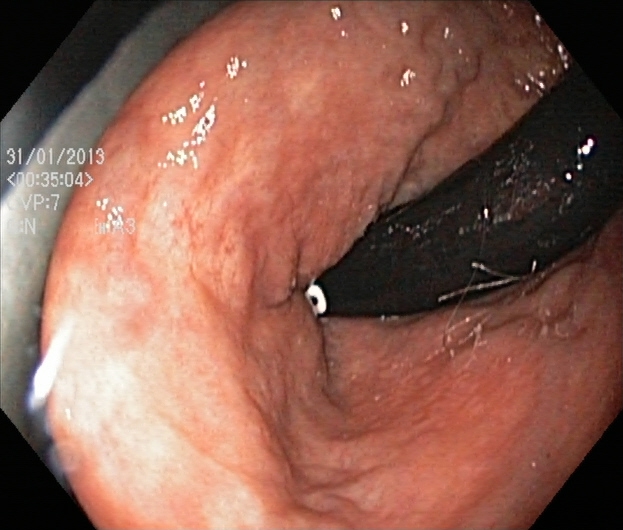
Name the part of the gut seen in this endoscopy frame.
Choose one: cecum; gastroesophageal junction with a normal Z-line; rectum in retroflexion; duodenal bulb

rectum in retroflexion